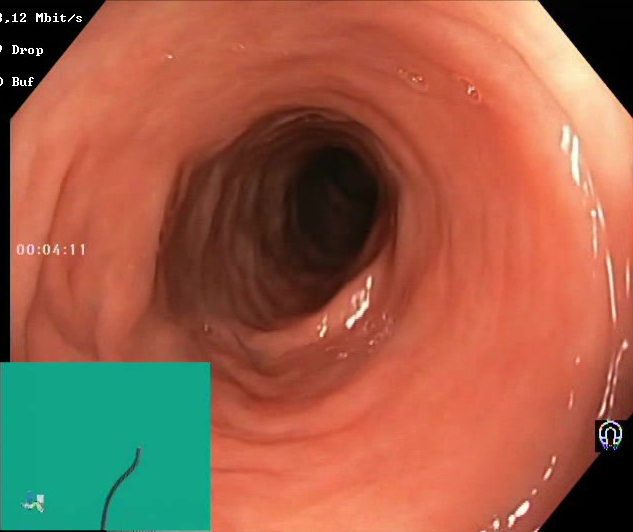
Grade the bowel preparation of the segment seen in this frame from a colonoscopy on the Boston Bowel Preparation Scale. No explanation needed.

Boston Bowel Preparation Scale score 2–3 (adequate preparation)